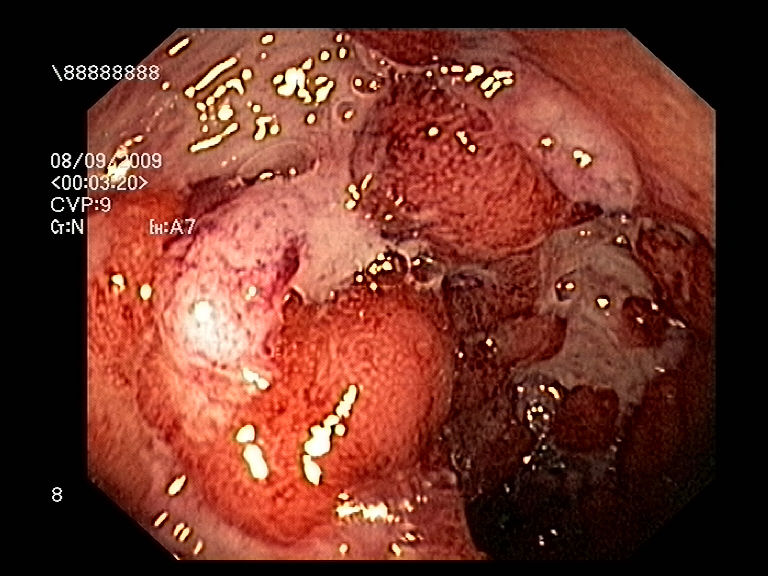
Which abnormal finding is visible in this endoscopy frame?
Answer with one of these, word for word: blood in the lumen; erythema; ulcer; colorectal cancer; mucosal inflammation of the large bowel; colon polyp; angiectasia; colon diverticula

colon polyp